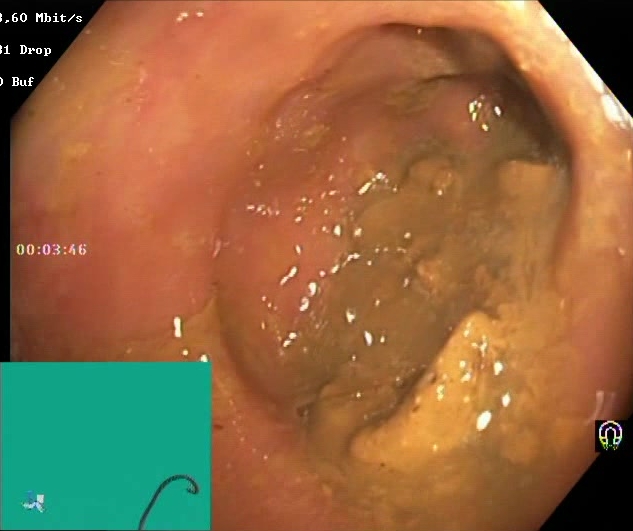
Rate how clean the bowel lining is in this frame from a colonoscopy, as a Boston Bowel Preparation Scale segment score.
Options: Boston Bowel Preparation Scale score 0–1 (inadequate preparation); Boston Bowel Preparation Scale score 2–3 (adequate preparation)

Boston Bowel Preparation Scale score 0–1 (inadequate preparation)